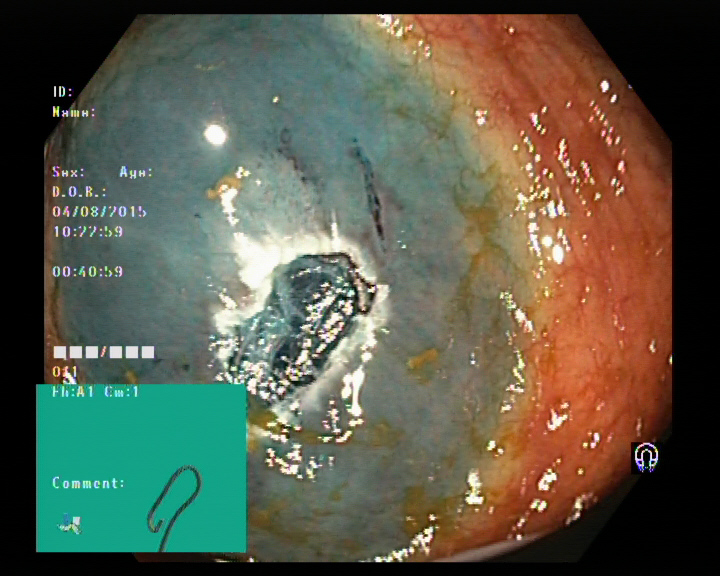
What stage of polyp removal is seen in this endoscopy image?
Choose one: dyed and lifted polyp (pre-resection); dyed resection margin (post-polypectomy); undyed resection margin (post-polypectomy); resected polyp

dyed resection margin (post-polypectomy)